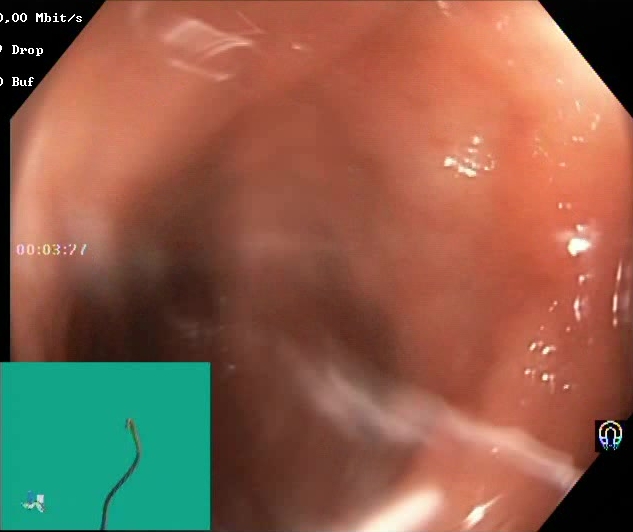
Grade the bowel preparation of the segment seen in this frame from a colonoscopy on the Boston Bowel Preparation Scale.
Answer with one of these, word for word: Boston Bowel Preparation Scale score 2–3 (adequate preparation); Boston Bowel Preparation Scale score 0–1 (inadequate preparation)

Boston Bowel Preparation Scale score 2–3 (adequate preparation)